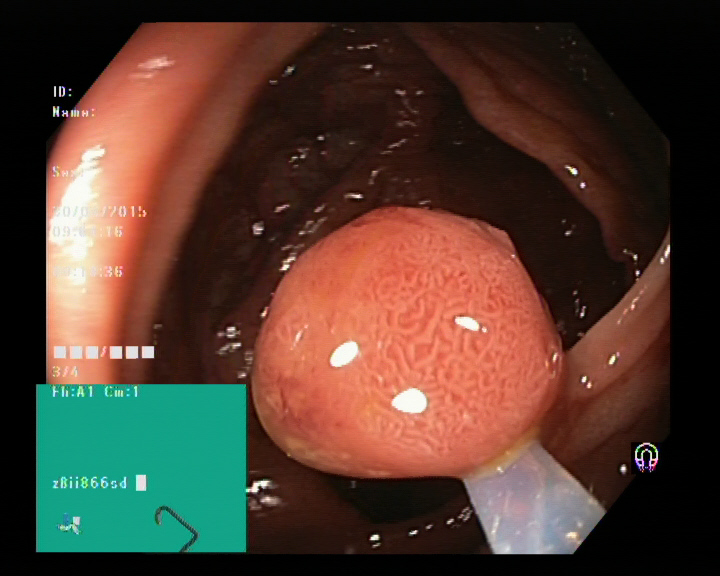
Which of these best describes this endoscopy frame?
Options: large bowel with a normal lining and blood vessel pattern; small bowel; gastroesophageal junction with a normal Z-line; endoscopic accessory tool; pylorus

endoscopic accessory tool